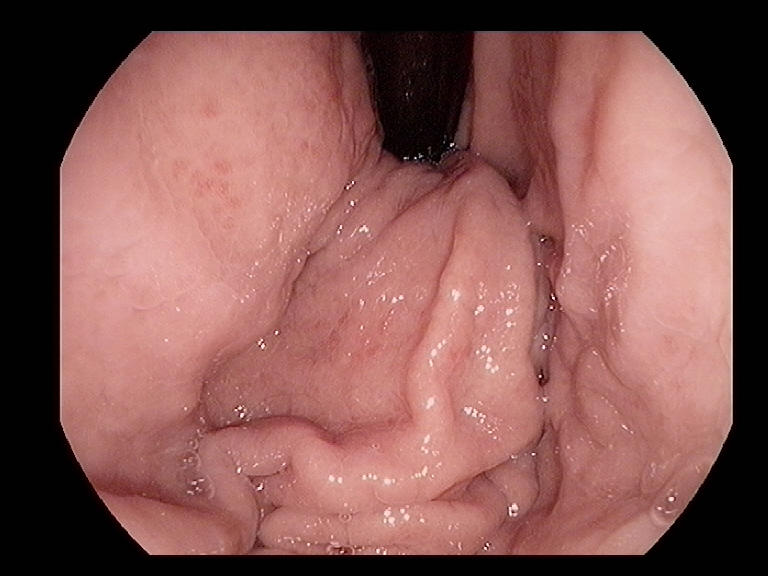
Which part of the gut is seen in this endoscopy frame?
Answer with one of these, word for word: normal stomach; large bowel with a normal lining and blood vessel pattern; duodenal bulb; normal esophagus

normal stomach